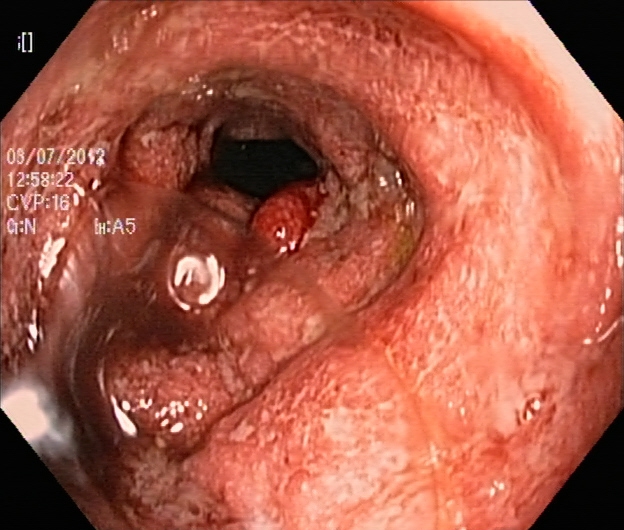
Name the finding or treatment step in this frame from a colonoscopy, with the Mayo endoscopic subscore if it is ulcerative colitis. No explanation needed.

ulcerative colitis, Mayo endoscopic subscore 3